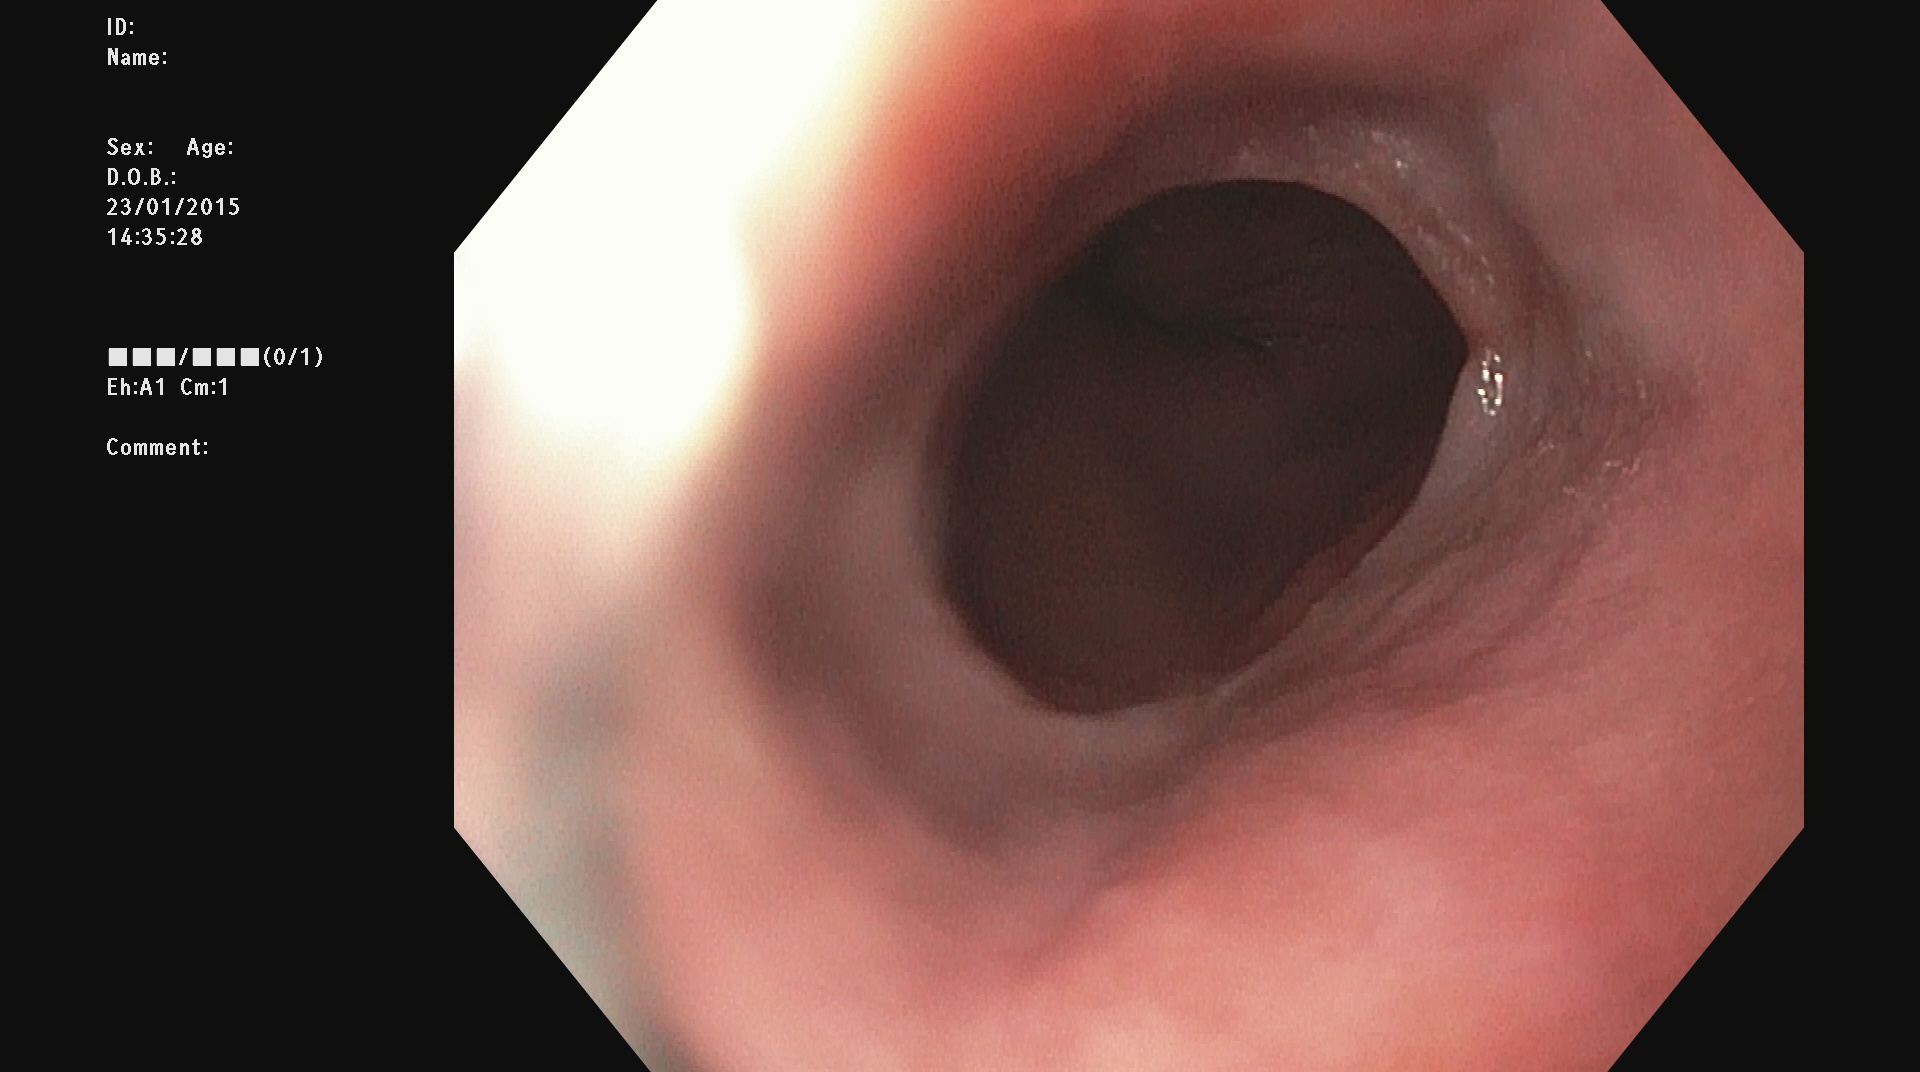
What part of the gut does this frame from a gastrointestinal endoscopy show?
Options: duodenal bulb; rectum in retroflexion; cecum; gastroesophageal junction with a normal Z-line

gastroesophageal junction with a normal Z-line